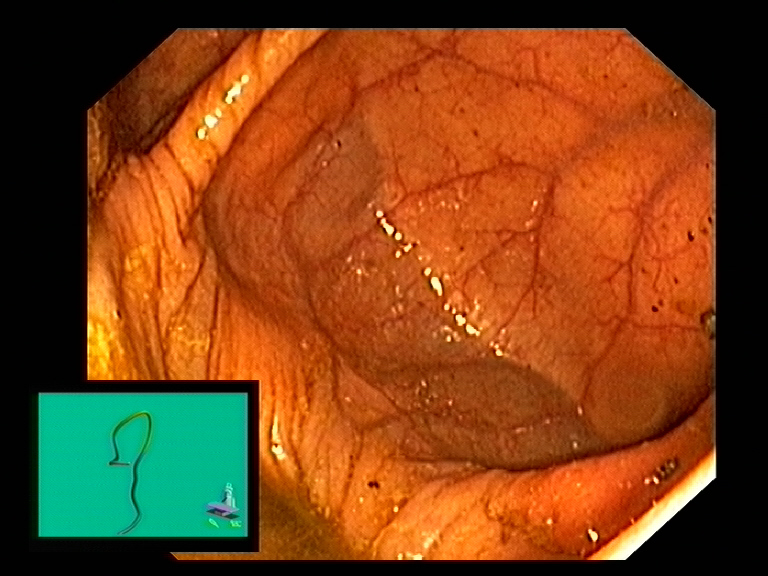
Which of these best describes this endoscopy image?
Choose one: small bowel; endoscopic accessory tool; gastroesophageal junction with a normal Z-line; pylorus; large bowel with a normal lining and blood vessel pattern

large bowel with a normal lining and blood vessel pattern